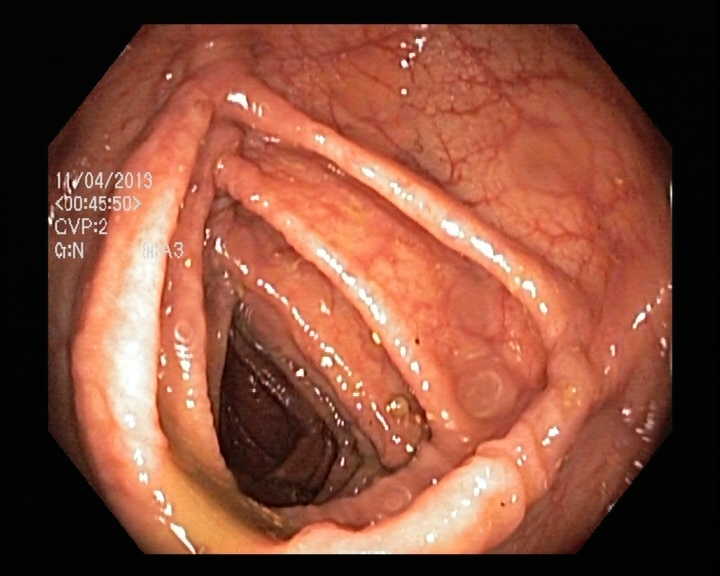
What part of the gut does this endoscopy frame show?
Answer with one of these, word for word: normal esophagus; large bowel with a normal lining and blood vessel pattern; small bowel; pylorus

large bowel with a normal lining and blood vessel pattern